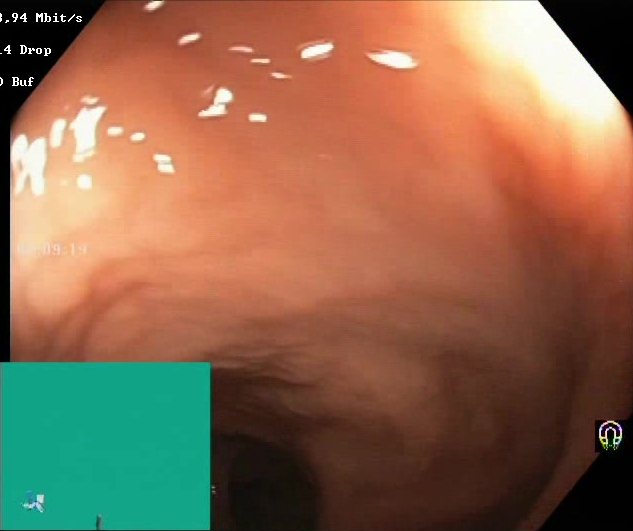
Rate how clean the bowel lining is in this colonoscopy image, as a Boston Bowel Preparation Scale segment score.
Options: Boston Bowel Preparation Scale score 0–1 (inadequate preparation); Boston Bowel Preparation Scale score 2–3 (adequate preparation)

Boston Bowel Preparation Scale score 2–3 (adequate preparation)